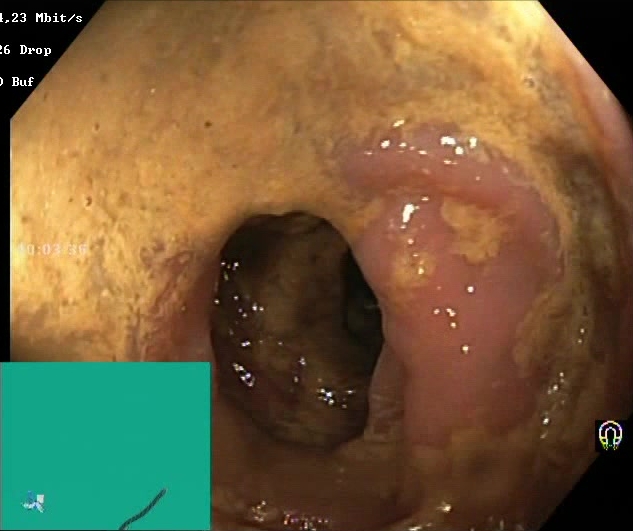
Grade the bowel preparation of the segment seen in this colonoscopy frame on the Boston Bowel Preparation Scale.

Boston Bowel Preparation Scale score 0–1 (inadequate preparation)